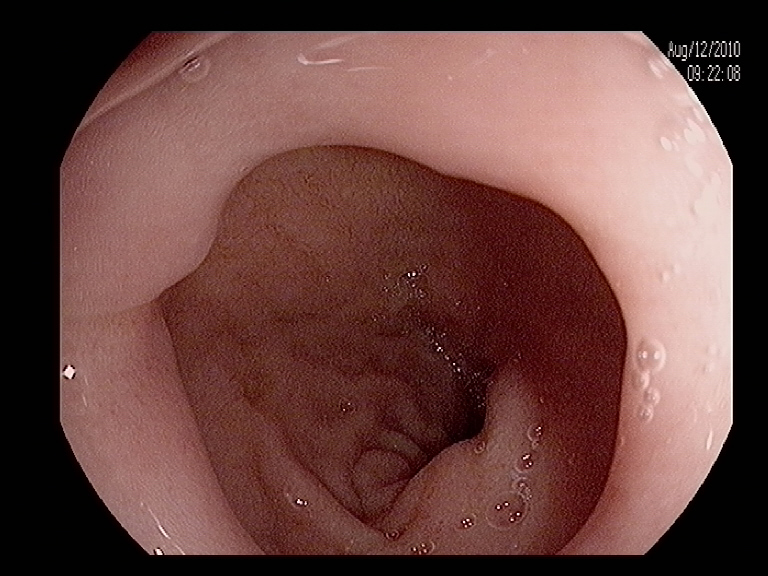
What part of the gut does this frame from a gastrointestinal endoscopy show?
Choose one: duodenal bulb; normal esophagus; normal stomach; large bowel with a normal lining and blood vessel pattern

normal stomach